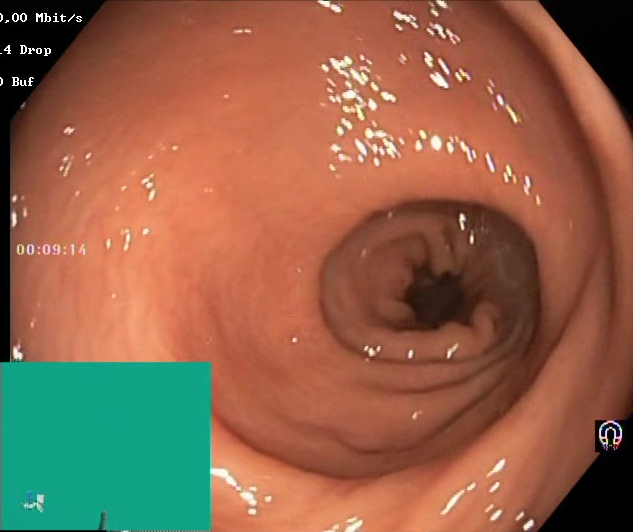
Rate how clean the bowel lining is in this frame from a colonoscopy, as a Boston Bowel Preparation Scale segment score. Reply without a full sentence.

Boston Bowel Preparation Scale score 2–3 (adequate preparation)